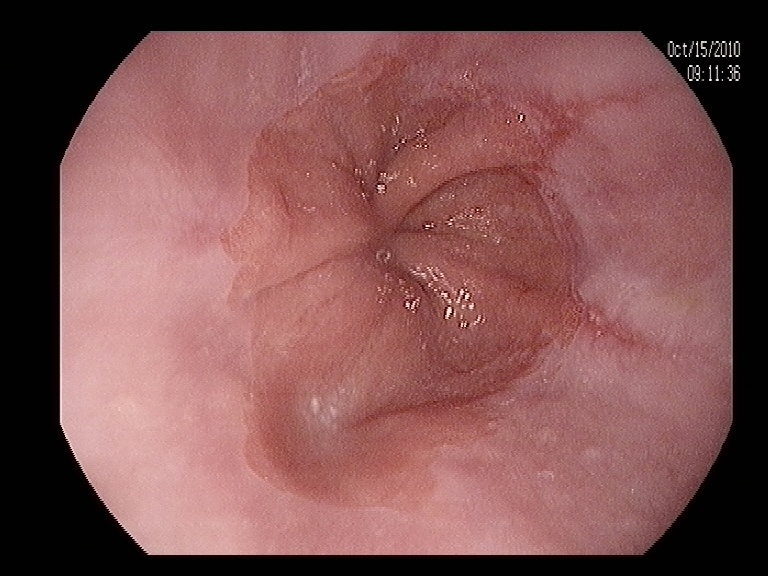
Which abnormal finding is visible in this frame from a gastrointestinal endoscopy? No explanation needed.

esophagitis